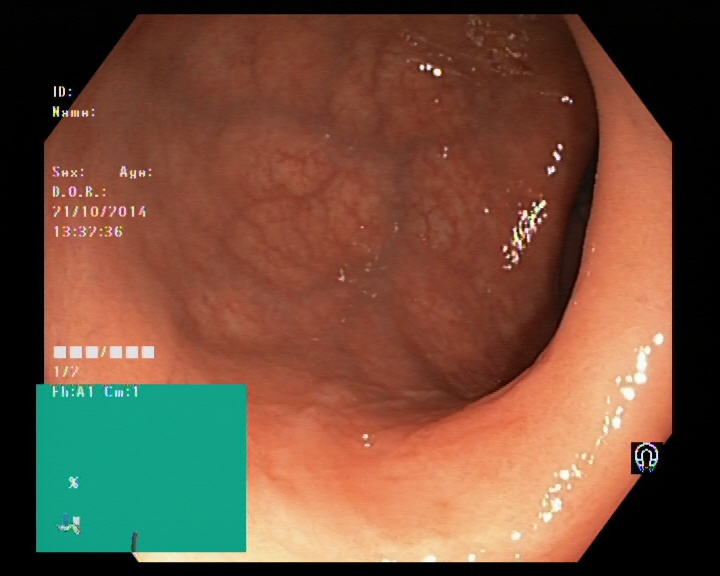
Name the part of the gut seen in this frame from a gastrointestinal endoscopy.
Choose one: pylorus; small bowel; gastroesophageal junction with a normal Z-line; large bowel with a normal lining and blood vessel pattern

large bowel with a normal lining and blood vessel pattern